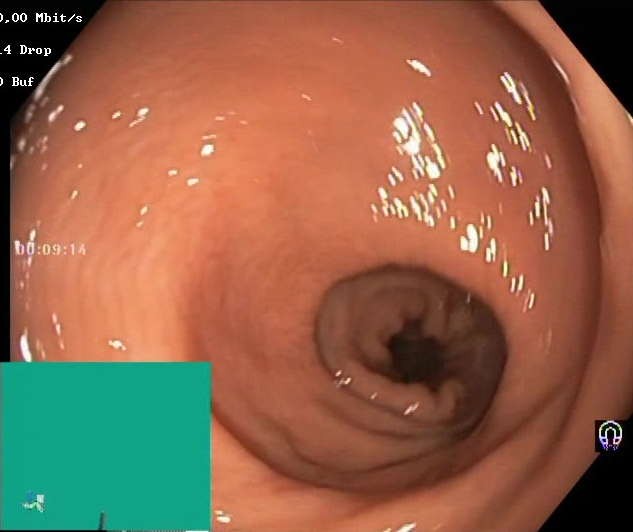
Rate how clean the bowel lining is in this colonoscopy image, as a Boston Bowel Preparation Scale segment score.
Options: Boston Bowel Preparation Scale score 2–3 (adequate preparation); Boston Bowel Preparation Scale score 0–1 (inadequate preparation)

Boston Bowel Preparation Scale score 2–3 (adequate preparation)